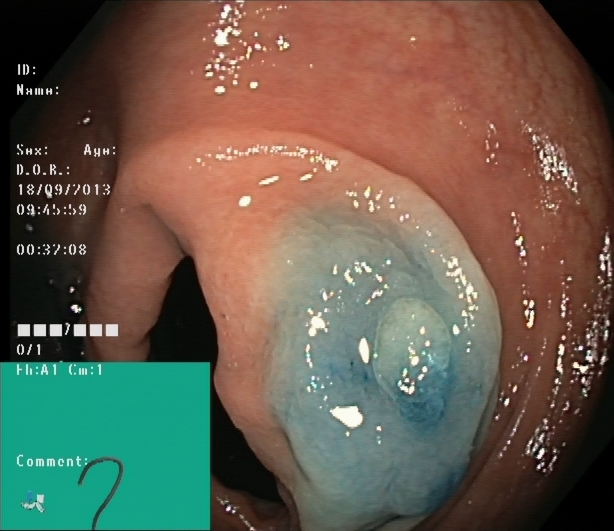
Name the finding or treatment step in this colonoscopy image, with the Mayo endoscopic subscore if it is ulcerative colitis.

dyed and lifted polyp (pre-resection)